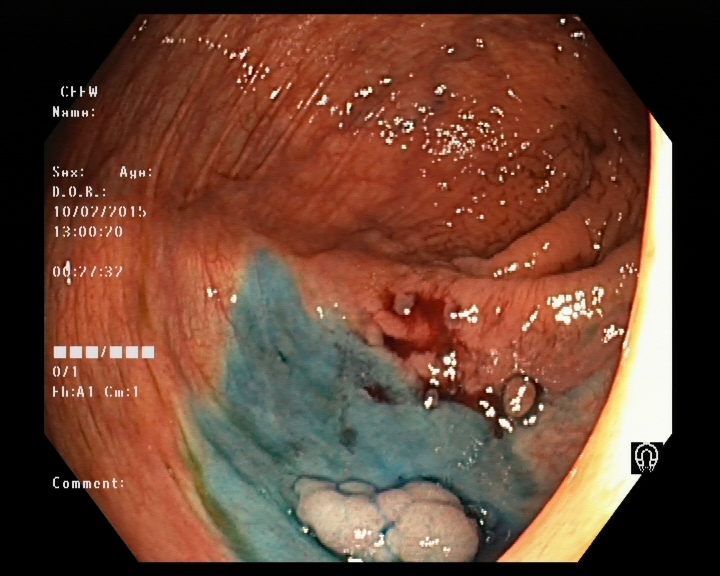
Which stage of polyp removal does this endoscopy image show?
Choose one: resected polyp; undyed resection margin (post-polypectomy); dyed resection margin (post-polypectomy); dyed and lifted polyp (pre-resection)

dyed and lifted polyp (pre-resection)